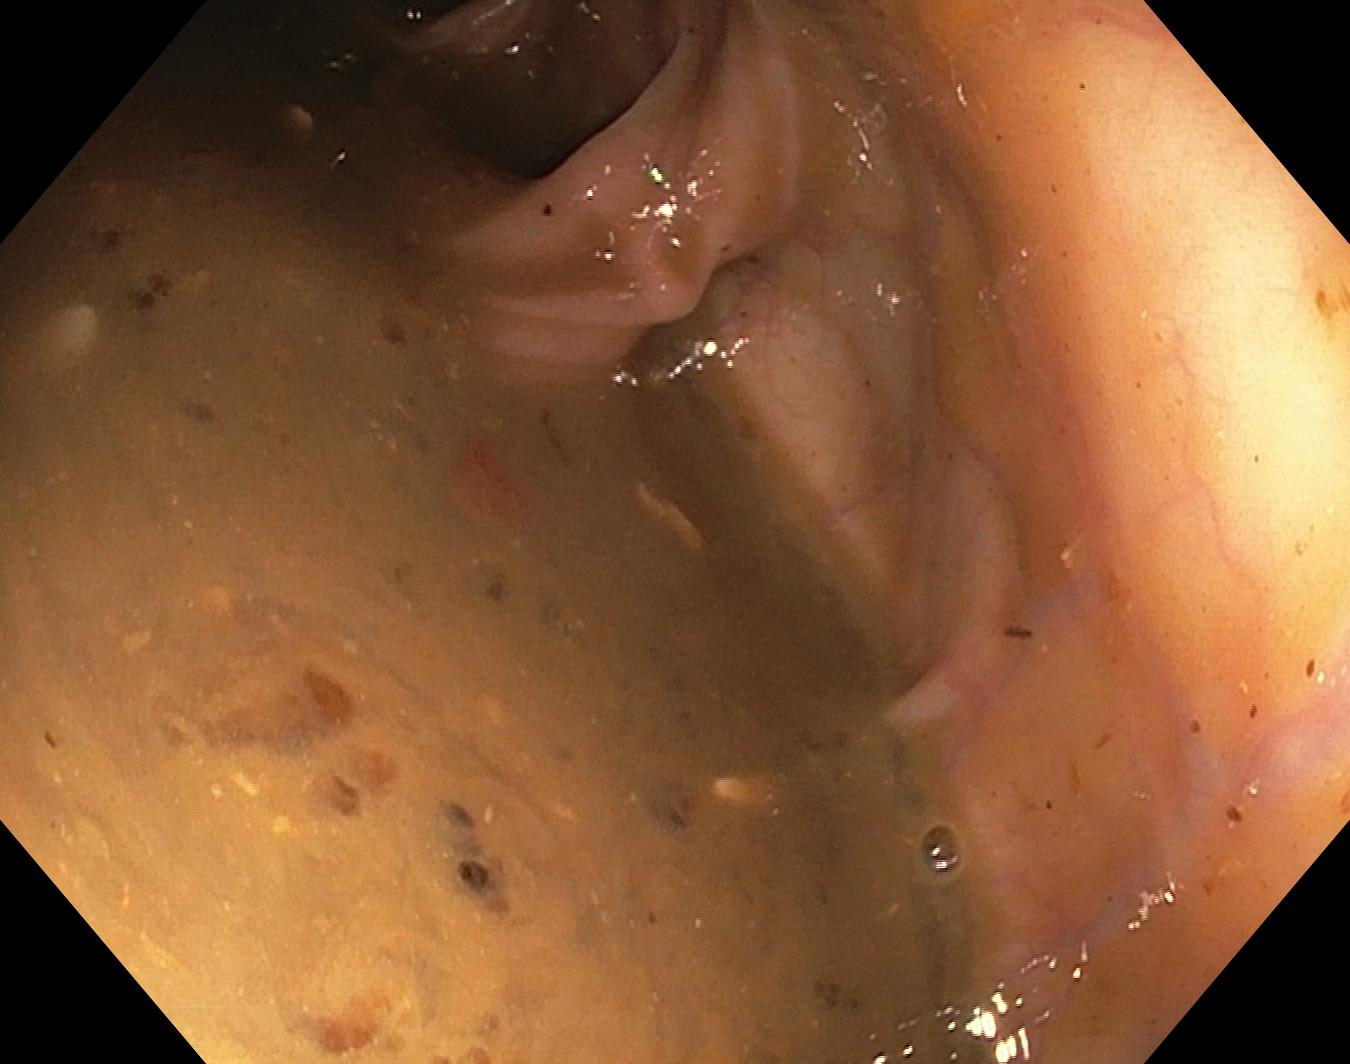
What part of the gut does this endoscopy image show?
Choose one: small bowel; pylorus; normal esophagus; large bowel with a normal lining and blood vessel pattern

large bowel with a normal lining and blood vessel pattern